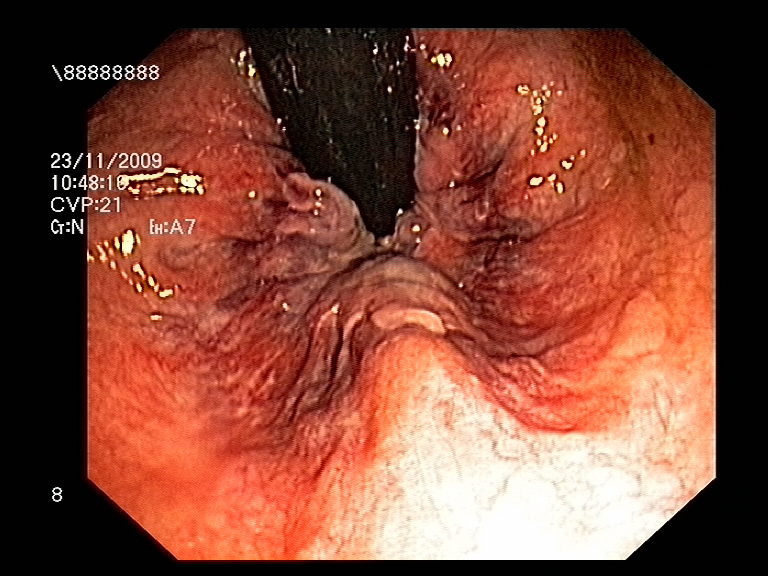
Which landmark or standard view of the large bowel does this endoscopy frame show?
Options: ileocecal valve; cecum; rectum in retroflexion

rectum in retroflexion